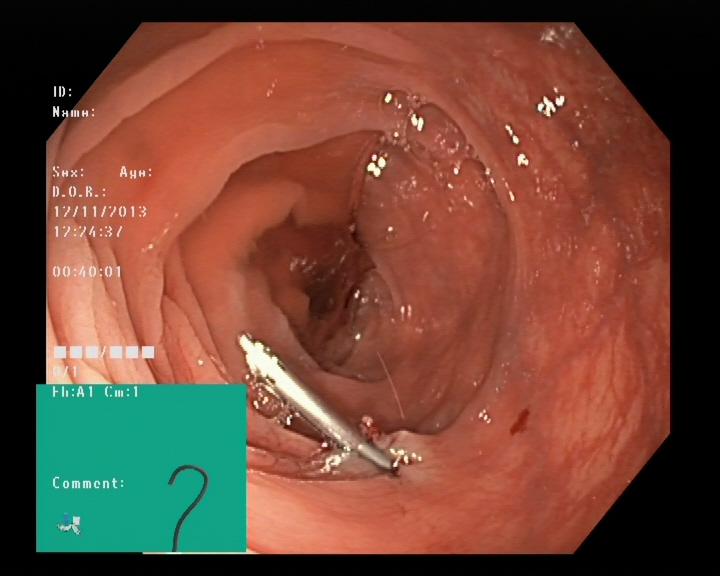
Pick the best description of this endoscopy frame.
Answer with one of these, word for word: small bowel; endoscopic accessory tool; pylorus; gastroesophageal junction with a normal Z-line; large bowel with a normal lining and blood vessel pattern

endoscopic accessory tool